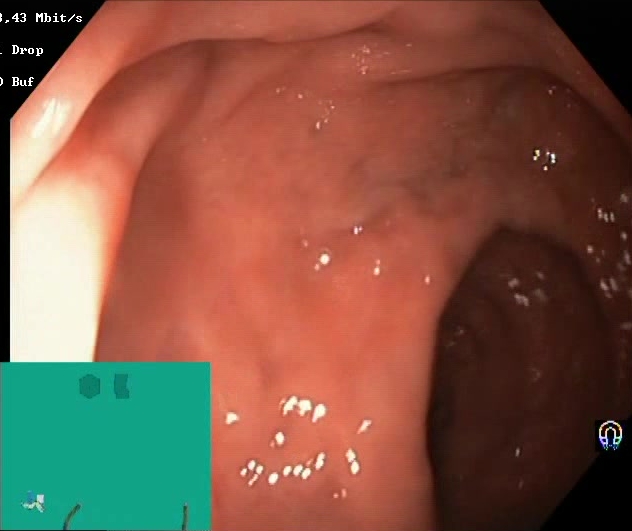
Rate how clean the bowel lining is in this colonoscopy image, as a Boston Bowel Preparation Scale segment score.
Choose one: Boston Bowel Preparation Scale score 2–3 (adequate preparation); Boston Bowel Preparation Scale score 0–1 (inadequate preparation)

Boston Bowel Preparation Scale score 2–3 (adequate preparation)